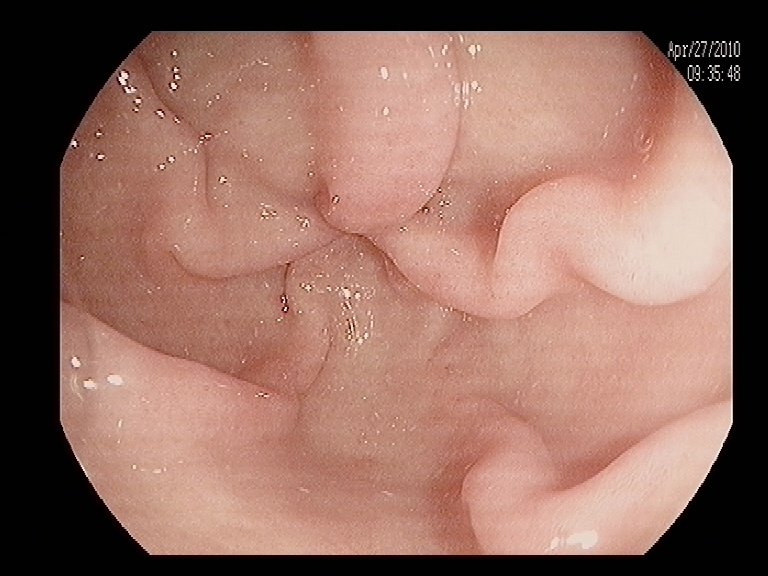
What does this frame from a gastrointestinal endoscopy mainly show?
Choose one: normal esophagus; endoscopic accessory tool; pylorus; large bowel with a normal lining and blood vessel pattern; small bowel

pylorus